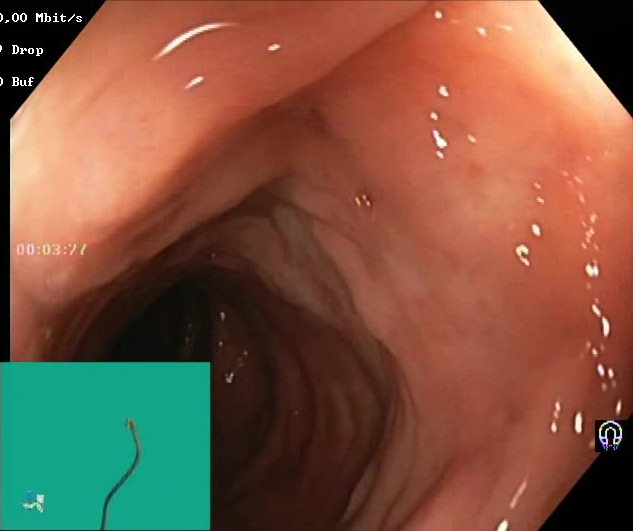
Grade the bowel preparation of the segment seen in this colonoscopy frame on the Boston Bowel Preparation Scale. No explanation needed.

Boston Bowel Preparation Scale score 2–3 (adequate preparation)